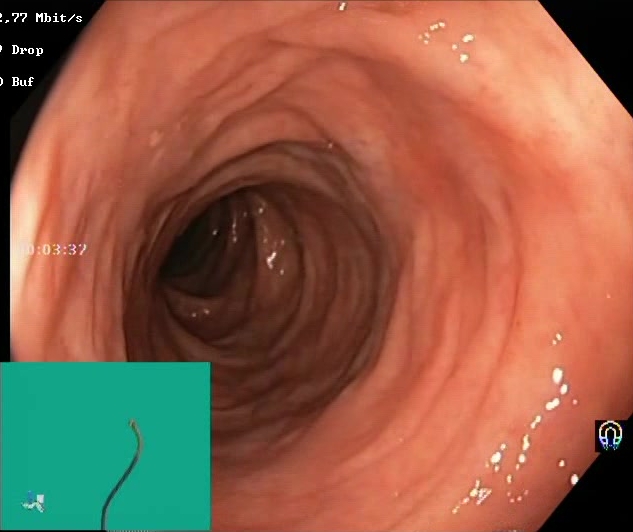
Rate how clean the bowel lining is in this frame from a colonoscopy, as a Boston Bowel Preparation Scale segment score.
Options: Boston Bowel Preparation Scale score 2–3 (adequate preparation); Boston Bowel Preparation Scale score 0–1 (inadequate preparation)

Boston Bowel Preparation Scale score 2–3 (adequate preparation)